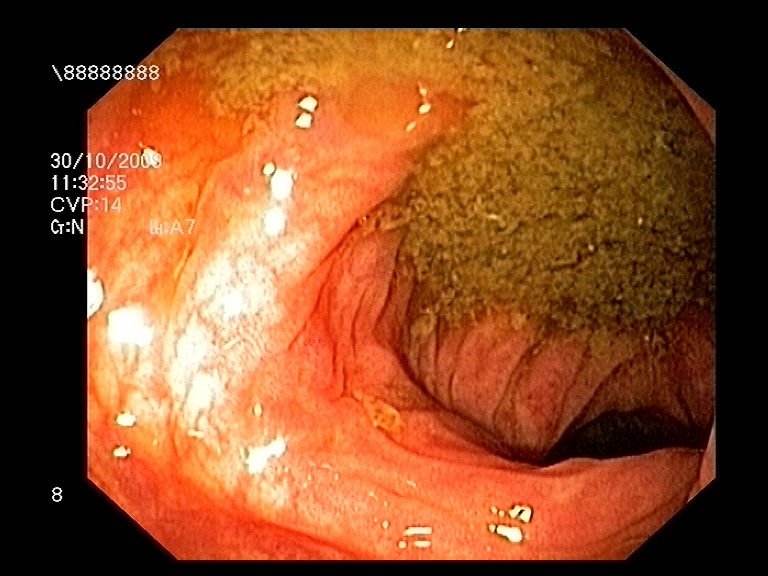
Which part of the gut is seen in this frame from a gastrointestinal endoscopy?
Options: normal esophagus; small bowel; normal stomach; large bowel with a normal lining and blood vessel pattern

large bowel with a normal lining and blood vessel pattern